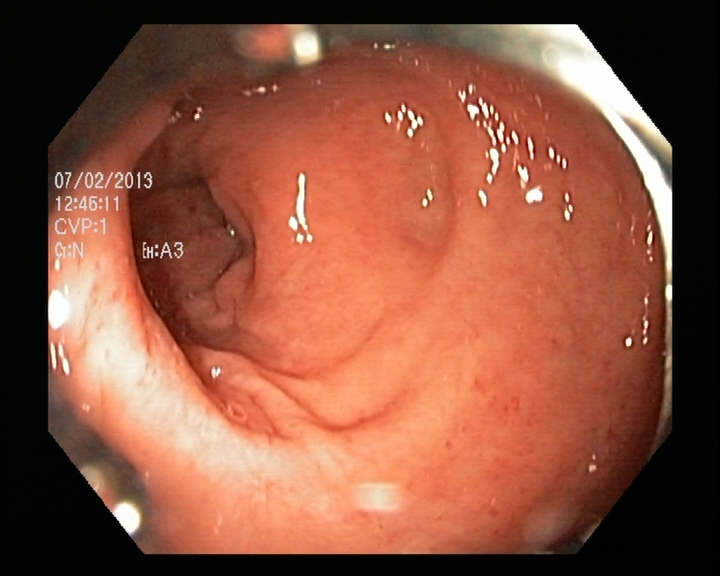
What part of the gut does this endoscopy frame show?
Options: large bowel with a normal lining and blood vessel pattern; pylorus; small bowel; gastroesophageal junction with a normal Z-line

large bowel with a normal lining and blood vessel pattern